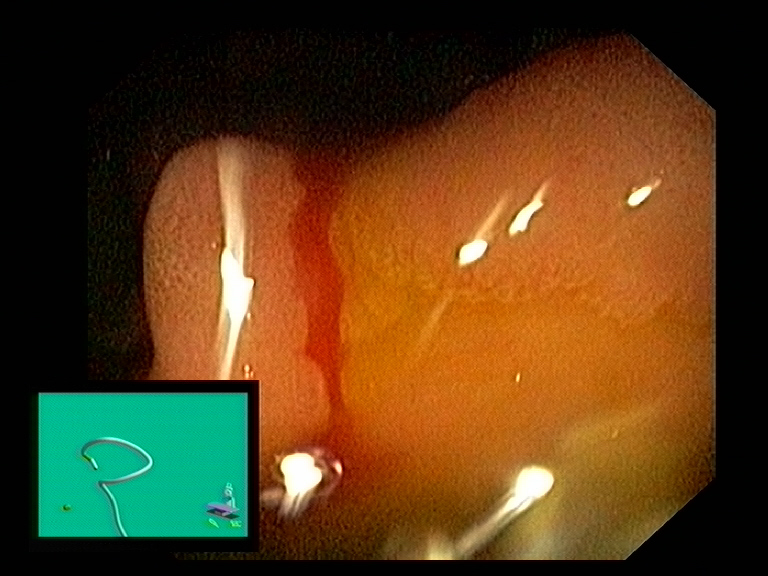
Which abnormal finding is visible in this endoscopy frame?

blood in the lumen